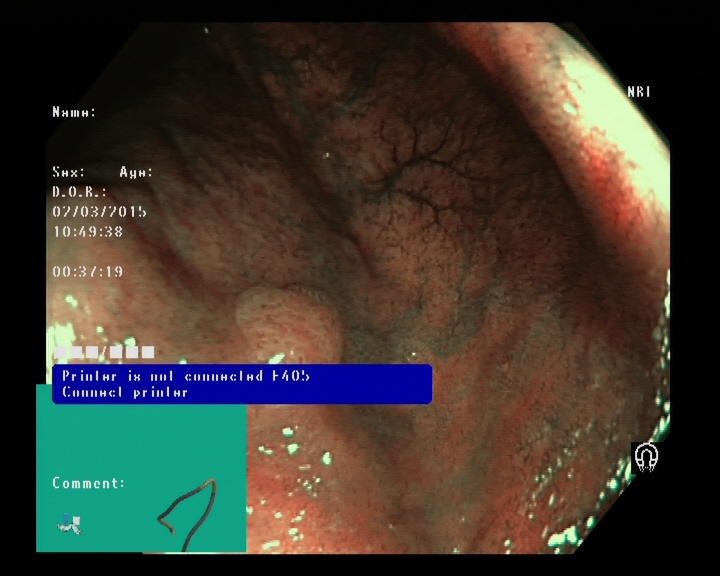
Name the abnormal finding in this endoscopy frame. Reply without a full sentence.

colon polyp